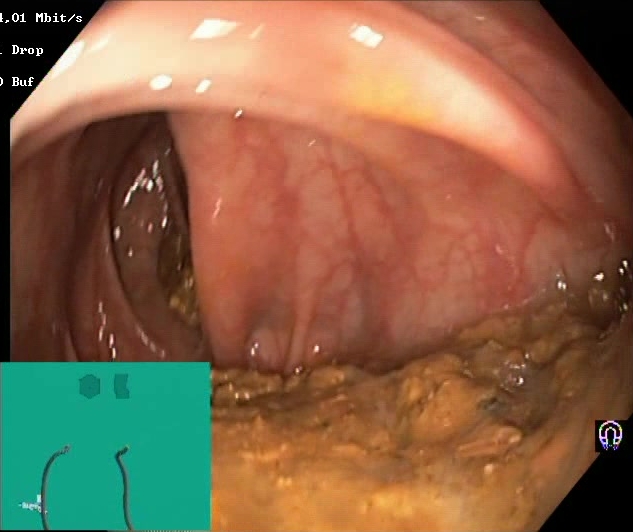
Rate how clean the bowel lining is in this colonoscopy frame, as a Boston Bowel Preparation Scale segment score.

Boston Bowel Preparation Scale score 0–1 (inadequate preparation)